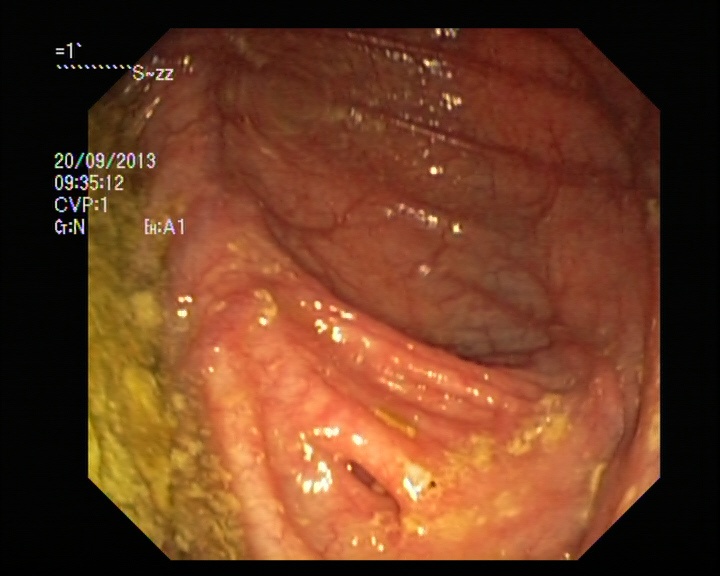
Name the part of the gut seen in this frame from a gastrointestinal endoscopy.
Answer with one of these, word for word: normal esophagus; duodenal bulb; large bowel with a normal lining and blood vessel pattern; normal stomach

large bowel with a normal lining and blood vessel pattern